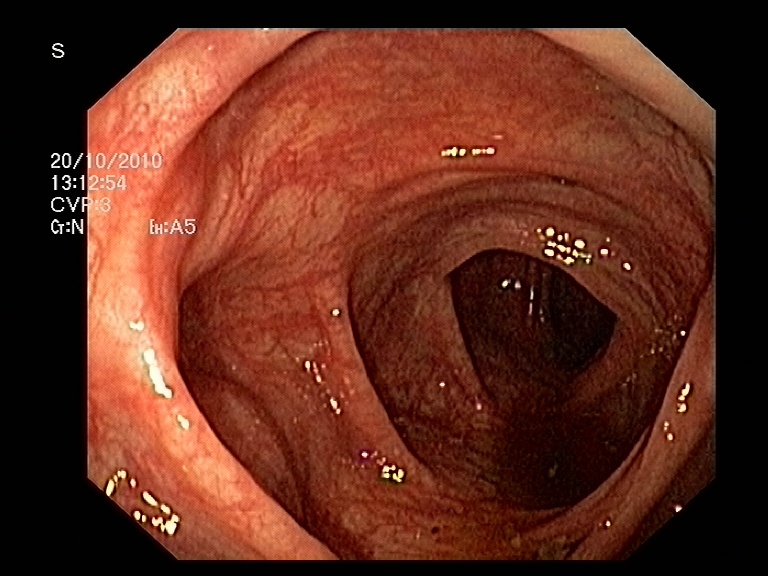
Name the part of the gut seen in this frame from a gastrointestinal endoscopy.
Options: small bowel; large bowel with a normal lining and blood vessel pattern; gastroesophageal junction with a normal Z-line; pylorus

large bowel with a normal lining and blood vessel pattern